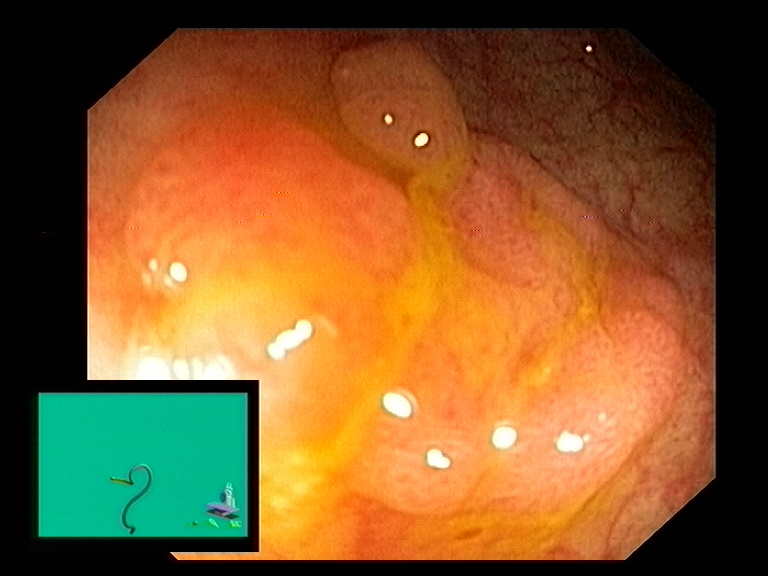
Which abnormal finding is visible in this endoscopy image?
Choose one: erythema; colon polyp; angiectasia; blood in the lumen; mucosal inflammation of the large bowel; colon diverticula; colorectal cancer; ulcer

colon polyp